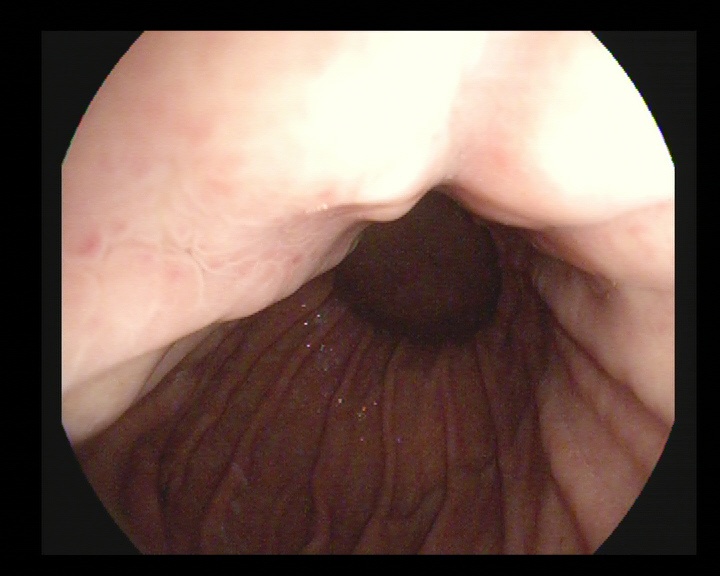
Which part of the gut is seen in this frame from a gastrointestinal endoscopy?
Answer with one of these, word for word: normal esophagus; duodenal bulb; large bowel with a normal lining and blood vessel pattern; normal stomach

normal stomach